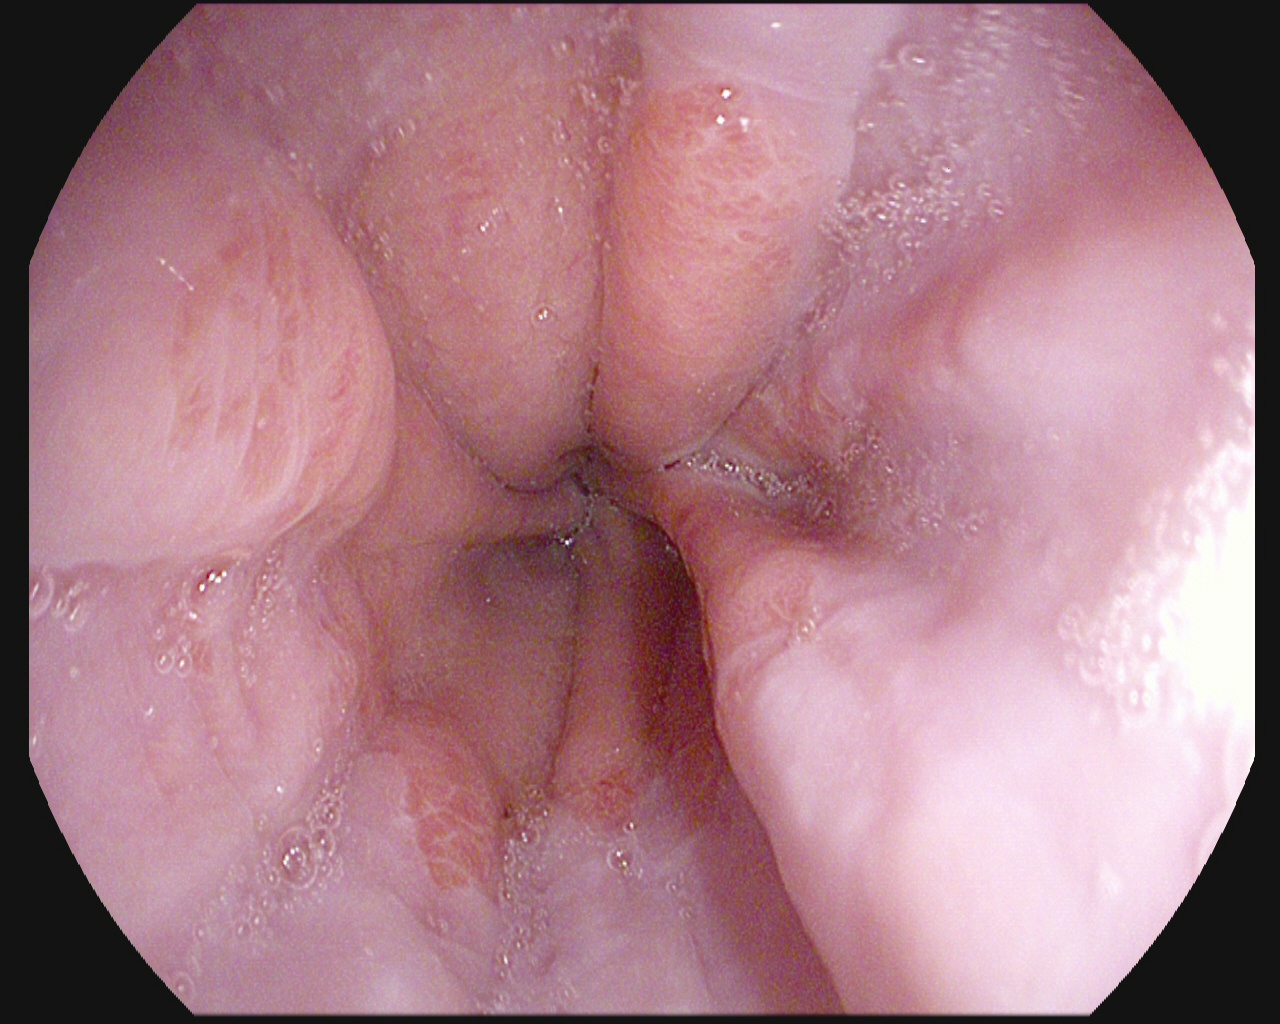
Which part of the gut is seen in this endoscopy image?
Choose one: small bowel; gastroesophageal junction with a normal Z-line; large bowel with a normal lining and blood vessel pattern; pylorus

gastroesophageal junction with a normal Z-line